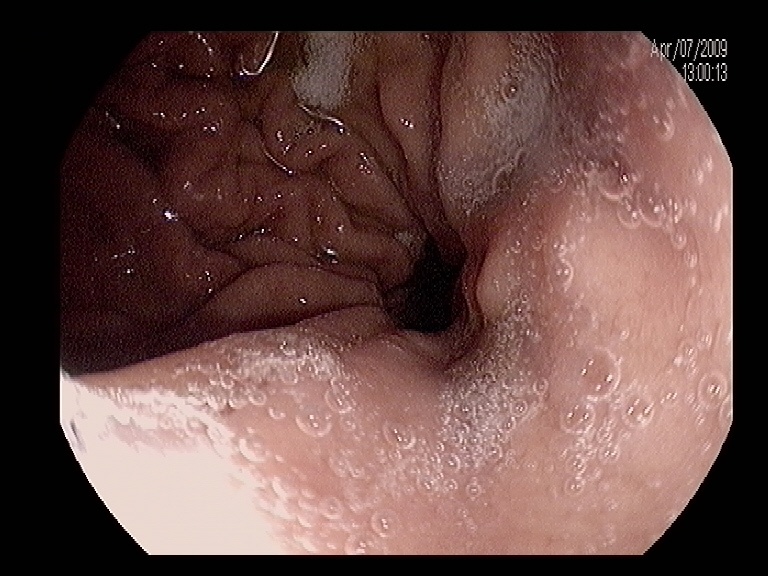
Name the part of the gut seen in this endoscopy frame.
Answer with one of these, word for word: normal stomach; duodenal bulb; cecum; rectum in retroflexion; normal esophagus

normal stomach